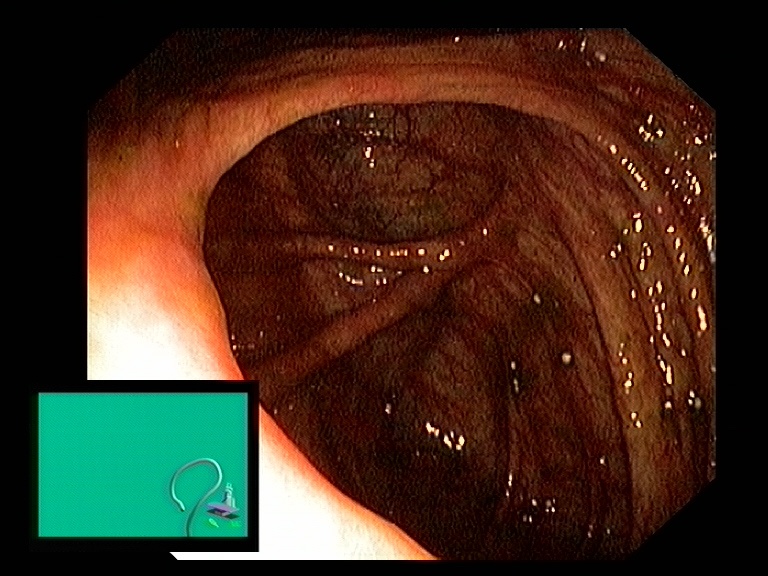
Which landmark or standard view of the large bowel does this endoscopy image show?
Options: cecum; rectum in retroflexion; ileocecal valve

ileocecal valve